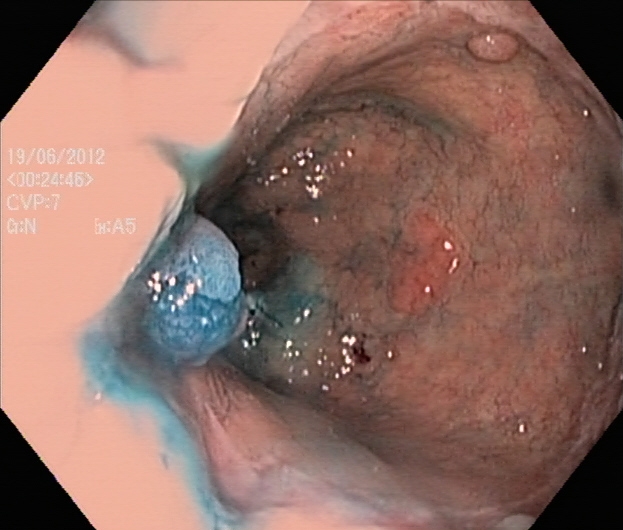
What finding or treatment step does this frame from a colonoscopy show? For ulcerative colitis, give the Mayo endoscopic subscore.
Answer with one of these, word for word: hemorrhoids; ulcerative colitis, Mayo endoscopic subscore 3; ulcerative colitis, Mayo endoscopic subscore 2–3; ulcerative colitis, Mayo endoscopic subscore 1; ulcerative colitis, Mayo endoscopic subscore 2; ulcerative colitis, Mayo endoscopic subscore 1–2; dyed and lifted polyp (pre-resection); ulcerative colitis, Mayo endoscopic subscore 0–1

dyed and lifted polyp (pre-resection)